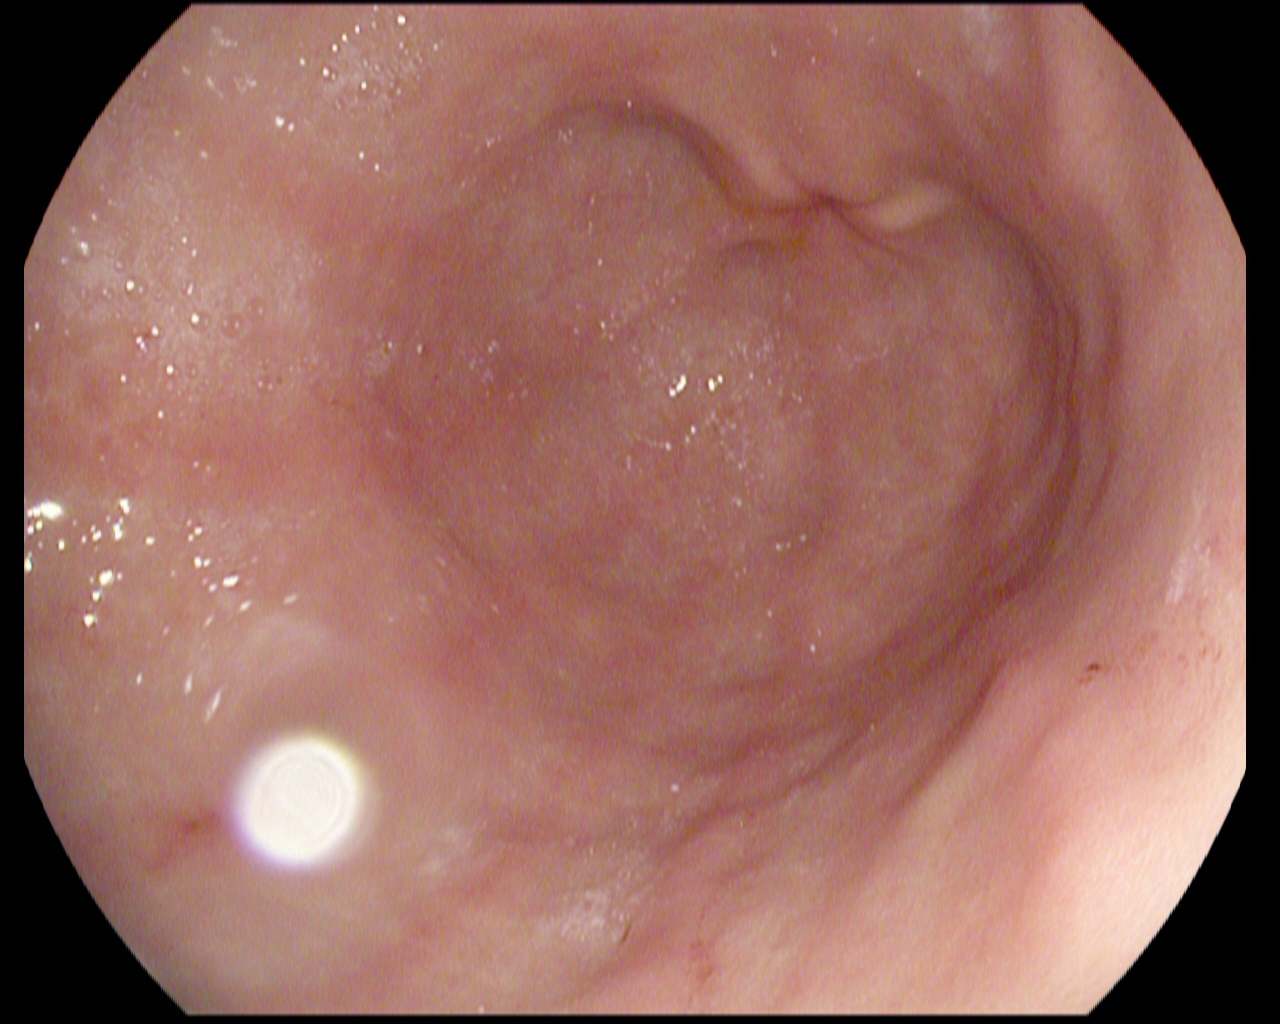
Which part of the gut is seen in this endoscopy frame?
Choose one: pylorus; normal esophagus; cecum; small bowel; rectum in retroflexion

pylorus